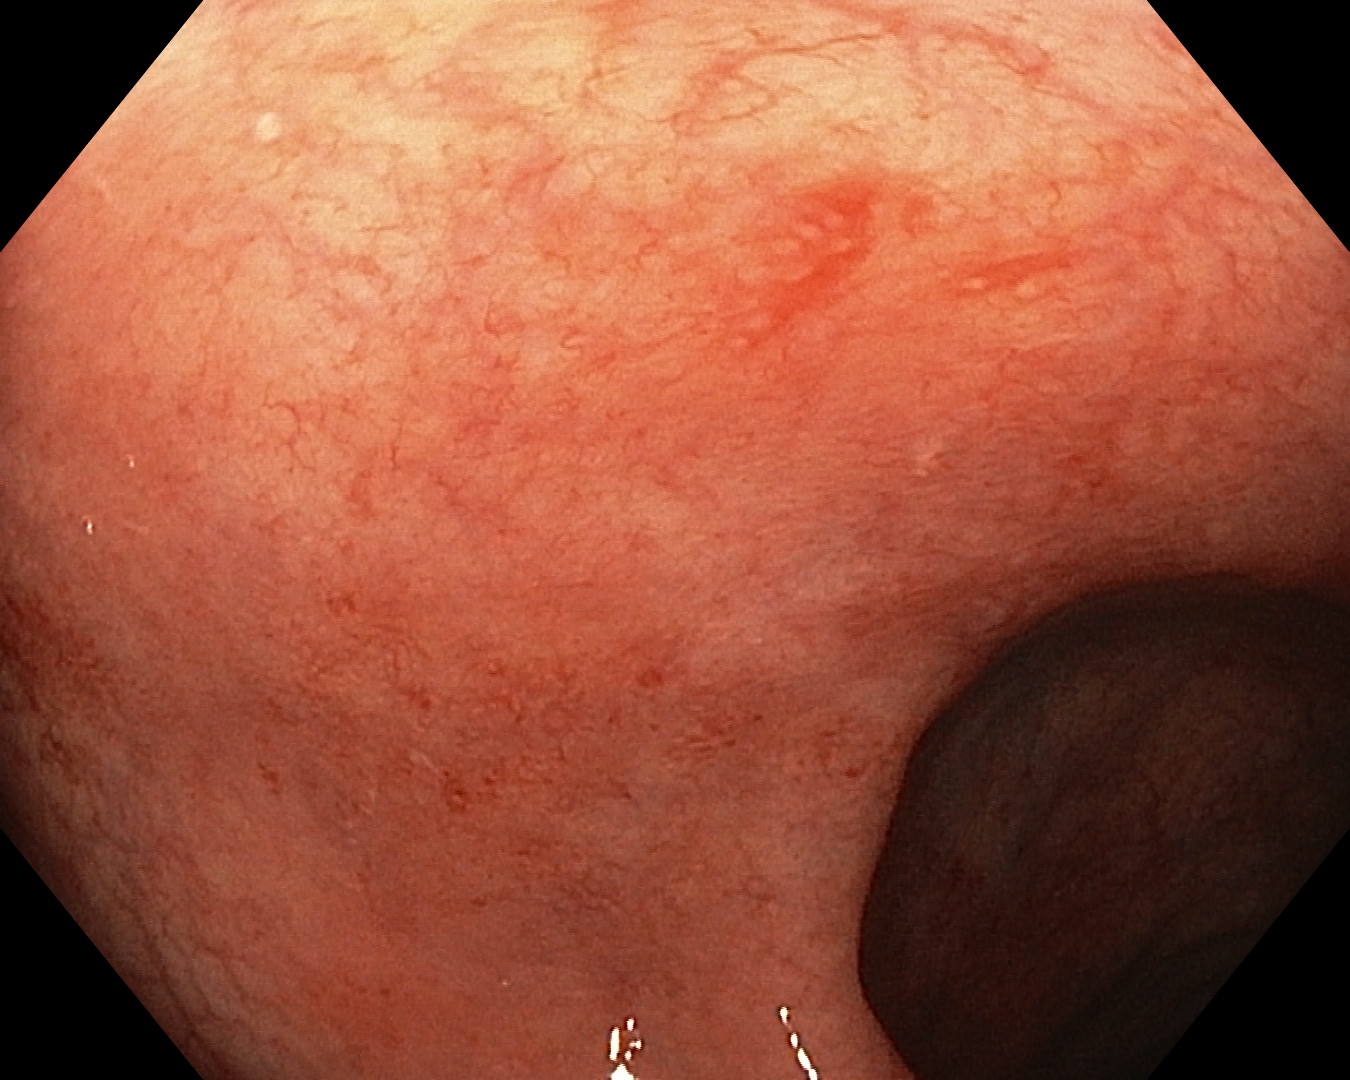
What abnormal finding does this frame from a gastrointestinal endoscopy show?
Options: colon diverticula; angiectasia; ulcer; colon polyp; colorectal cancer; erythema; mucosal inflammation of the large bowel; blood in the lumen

erythema